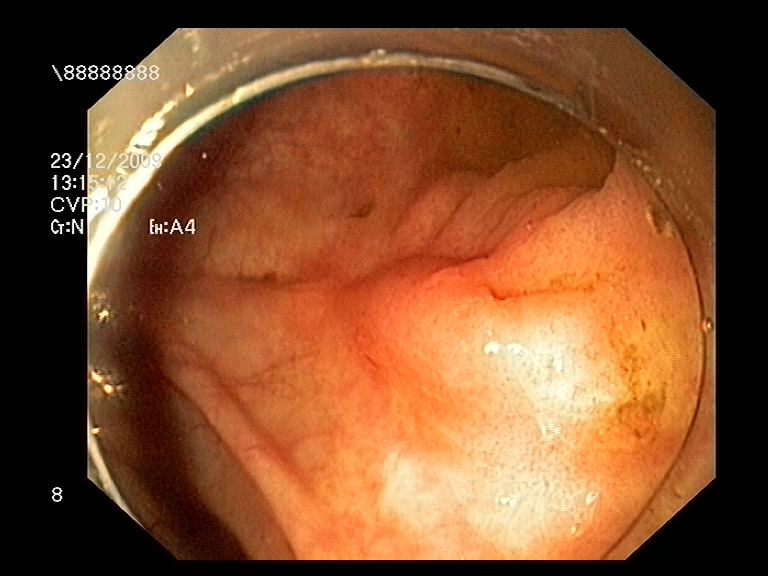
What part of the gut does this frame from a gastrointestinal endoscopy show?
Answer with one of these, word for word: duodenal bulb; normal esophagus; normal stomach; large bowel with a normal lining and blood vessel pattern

large bowel with a normal lining and blood vessel pattern